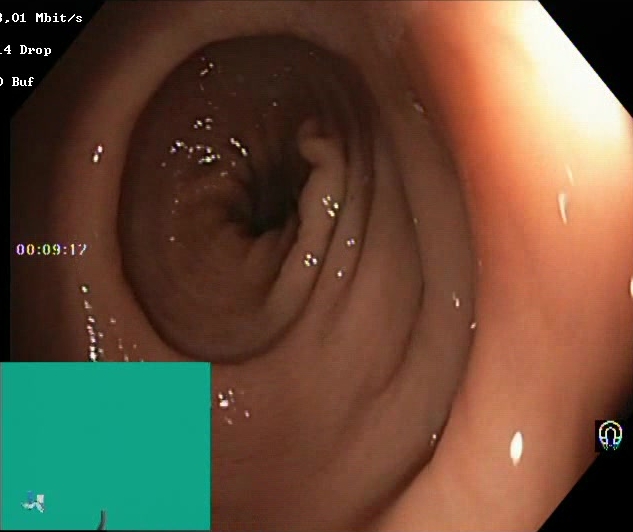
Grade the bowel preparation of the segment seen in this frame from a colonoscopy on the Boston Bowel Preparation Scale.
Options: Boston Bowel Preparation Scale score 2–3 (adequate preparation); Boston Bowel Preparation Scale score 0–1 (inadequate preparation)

Boston Bowel Preparation Scale score 2–3 (adequate preparation)